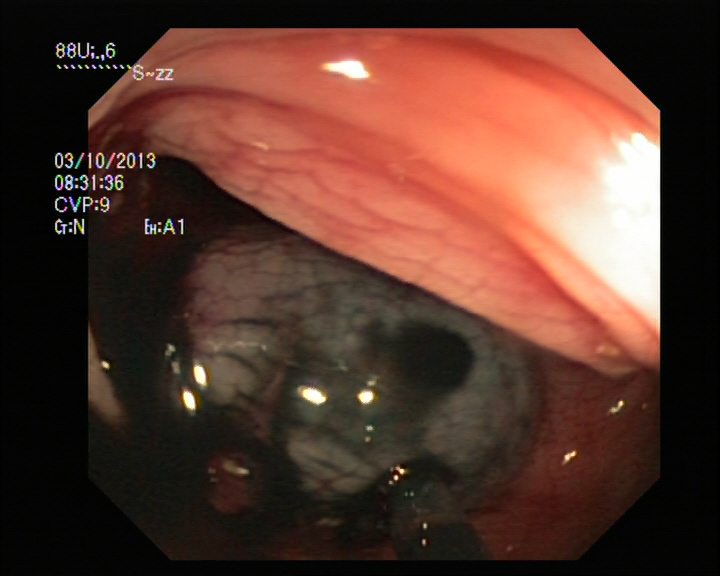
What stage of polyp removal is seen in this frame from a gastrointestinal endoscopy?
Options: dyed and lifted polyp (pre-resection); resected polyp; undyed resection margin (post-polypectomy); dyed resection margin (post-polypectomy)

dyed and lifted polyp (pre-resection)